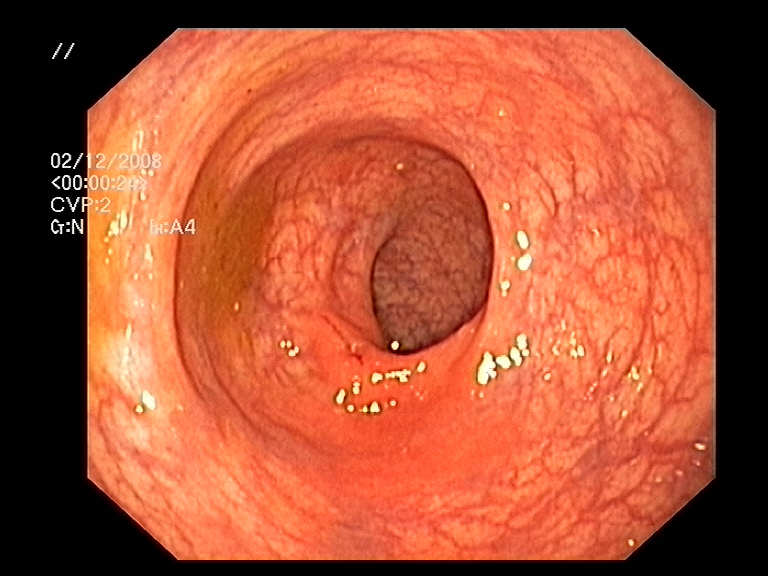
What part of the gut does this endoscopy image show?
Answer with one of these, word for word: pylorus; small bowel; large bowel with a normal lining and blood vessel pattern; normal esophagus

large bowel with a normal lining and blood vessel pattern